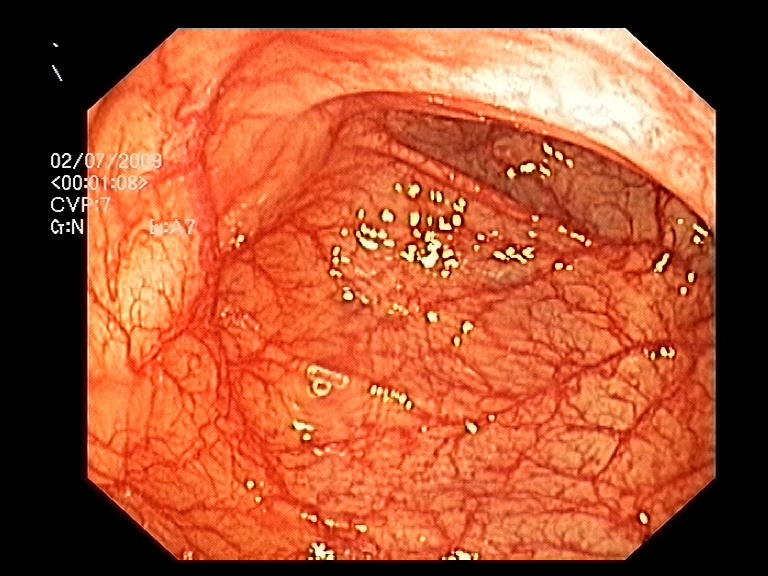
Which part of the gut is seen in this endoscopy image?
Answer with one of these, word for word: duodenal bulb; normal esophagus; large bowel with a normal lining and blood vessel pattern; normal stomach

large bowel with a normal lining and blood vessel pattern